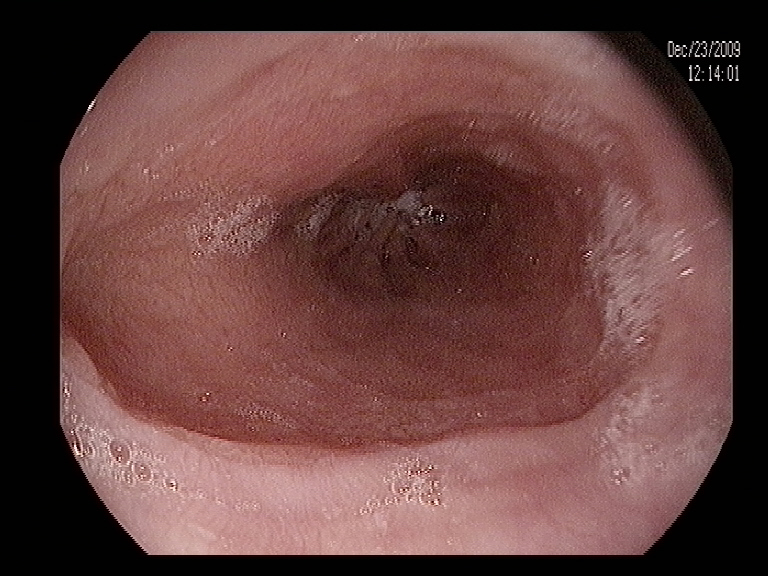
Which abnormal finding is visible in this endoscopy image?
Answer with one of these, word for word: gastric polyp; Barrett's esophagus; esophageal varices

Barrett's esophagus